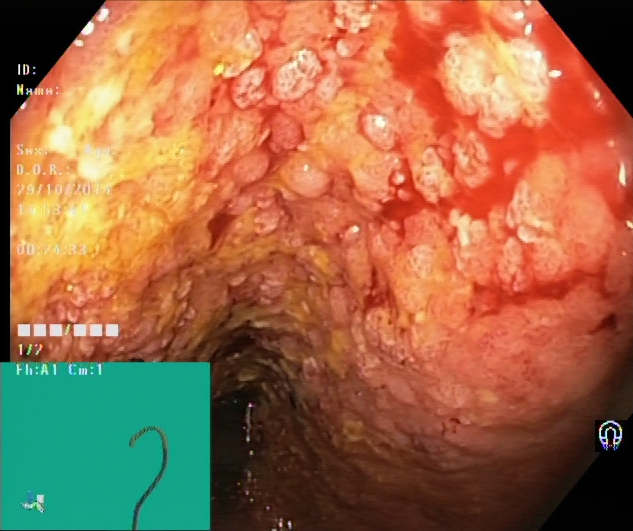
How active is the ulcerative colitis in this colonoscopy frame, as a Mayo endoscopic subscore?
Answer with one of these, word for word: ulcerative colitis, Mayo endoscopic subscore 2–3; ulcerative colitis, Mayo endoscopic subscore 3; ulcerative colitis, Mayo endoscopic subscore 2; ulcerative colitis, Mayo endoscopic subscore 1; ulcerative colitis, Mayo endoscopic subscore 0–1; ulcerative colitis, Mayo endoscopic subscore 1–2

ulcerative colitis, Mayo endoscopic subscore 3